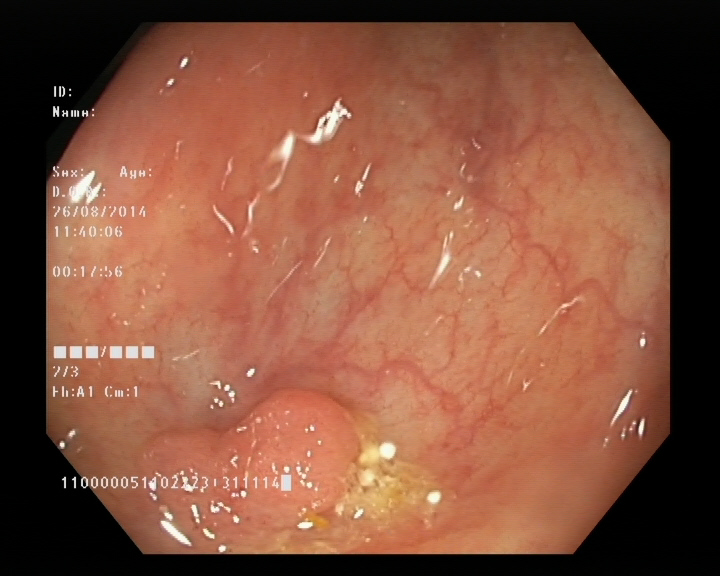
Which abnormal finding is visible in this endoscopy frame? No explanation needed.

colon polyp